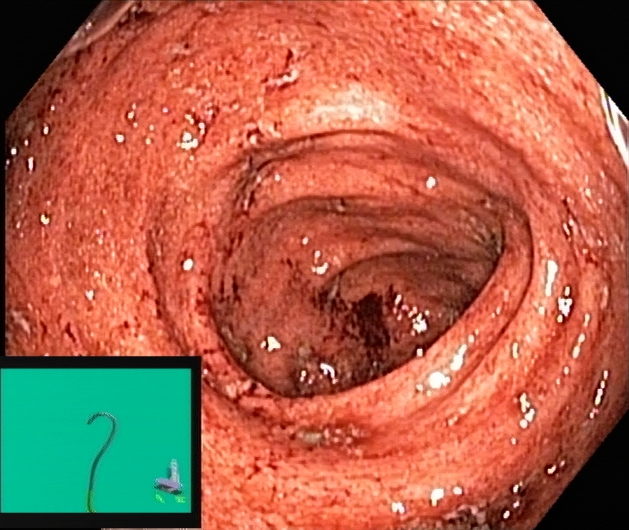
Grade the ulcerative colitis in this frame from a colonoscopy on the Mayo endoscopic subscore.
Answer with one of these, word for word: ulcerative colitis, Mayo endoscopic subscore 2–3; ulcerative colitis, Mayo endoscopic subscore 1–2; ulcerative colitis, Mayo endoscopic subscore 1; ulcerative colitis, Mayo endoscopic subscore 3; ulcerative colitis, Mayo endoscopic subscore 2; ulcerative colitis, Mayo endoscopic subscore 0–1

ulcerative colitis, Mayo endoscopic subscore 3